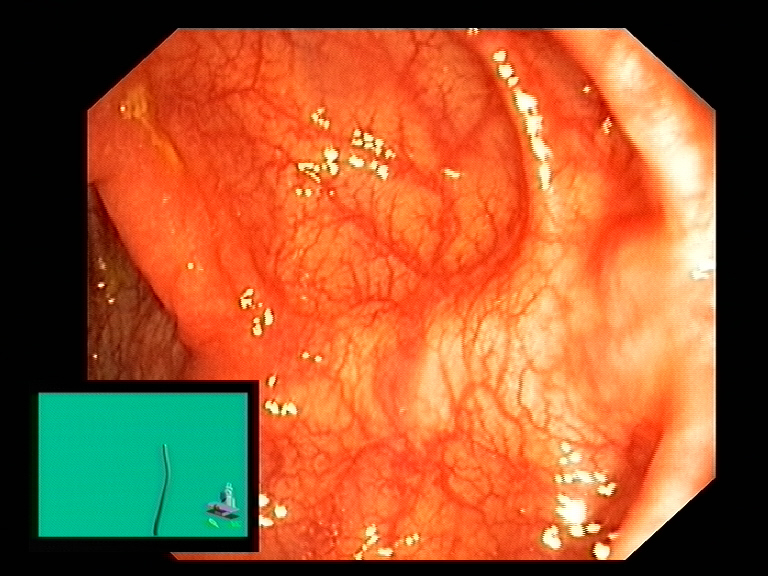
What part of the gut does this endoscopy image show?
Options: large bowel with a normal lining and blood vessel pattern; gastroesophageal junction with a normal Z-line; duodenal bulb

large bowel with a normal lining and blood vessel pattern